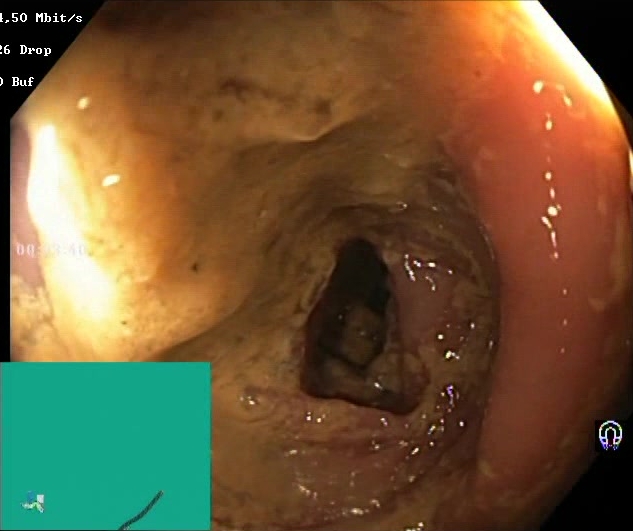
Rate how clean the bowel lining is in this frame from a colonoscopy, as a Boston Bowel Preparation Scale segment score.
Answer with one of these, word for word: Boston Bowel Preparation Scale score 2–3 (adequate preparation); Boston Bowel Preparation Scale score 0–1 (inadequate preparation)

Boston Bowel Preparation Scale score 0–1 (inadequate preparation)